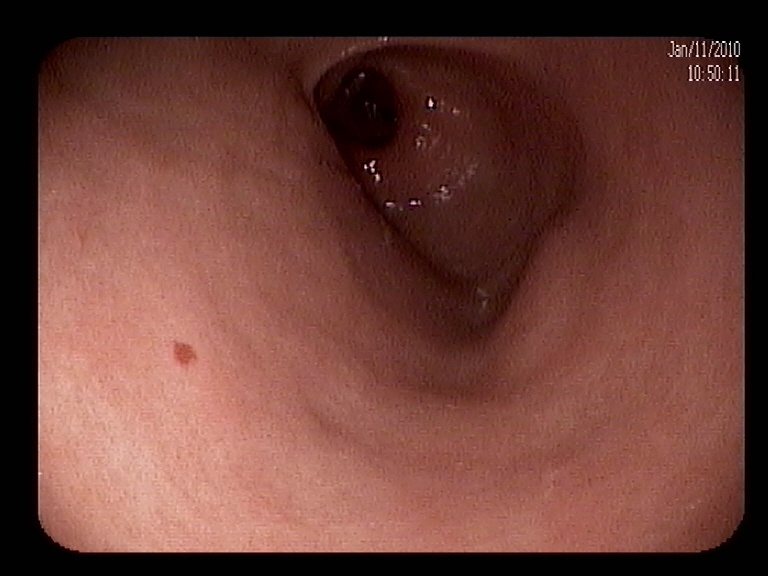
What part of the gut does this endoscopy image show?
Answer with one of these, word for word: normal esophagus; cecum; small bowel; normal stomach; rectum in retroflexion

normal stomach